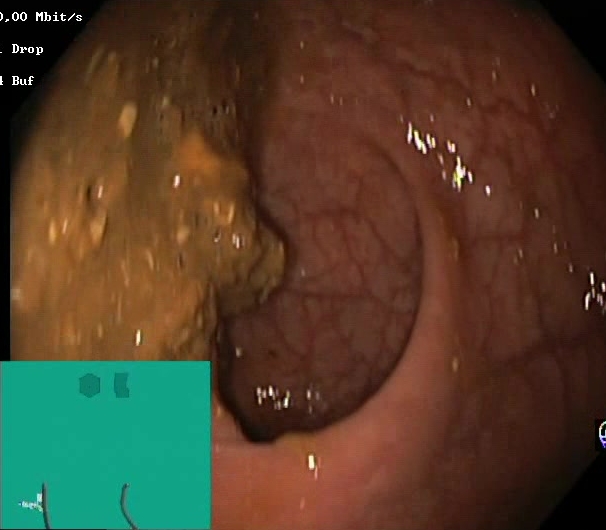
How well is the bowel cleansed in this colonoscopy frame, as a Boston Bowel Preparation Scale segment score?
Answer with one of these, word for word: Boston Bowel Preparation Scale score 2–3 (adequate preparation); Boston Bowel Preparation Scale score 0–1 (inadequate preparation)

Boston Bowel Preparation Scale score 0–1 (inadequate preparation)